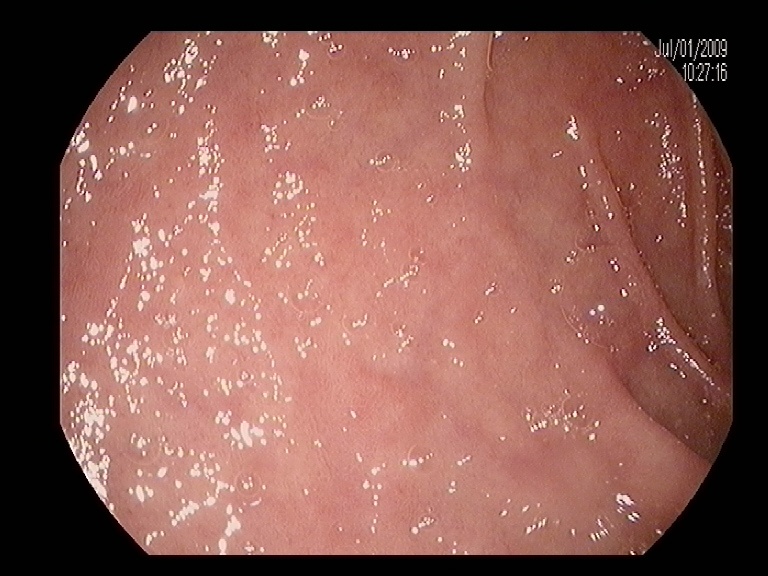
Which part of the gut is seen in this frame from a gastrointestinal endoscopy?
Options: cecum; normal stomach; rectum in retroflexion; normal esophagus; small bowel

small bowel